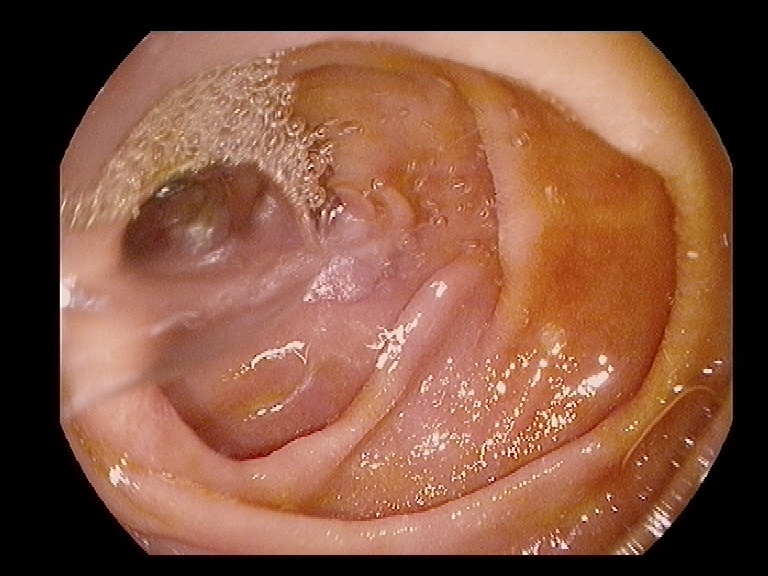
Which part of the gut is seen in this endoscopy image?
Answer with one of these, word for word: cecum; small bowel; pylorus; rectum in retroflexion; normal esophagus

small bowel